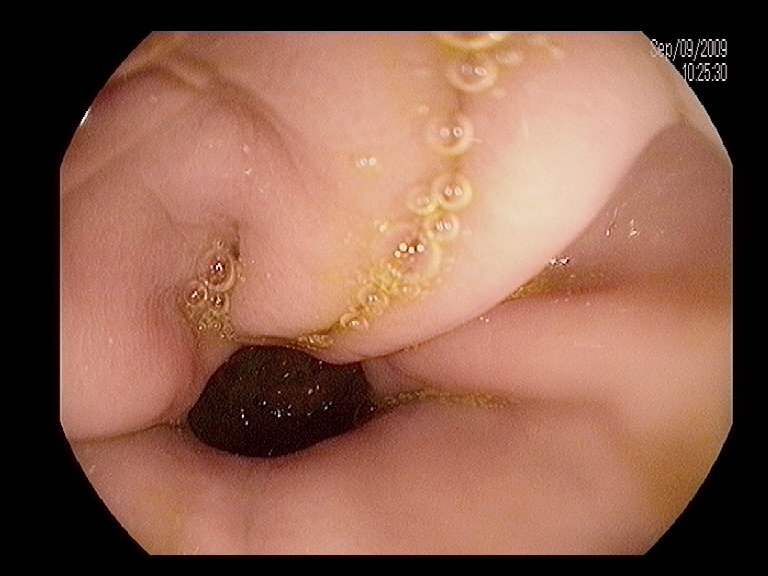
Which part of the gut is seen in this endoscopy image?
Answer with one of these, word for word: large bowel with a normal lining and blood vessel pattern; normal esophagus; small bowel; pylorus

pylorus